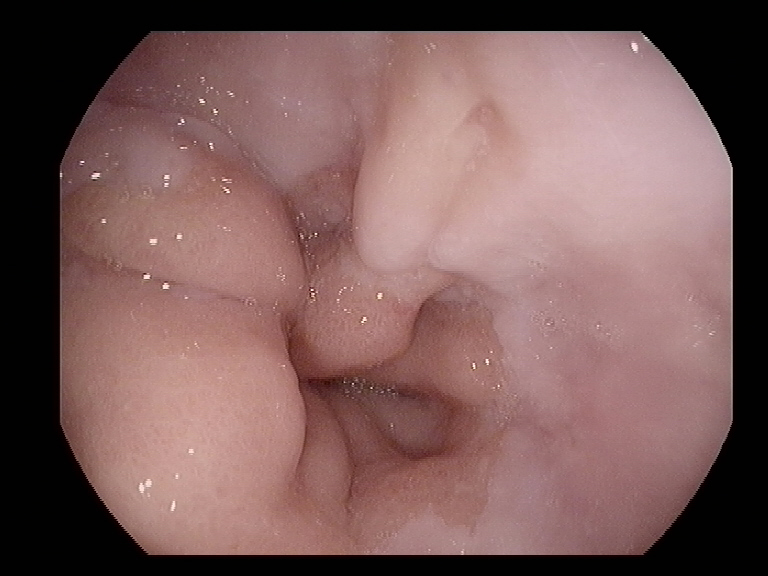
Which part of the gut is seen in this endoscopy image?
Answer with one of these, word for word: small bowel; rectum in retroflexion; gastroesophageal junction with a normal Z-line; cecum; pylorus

gastroesophageal junction with a normal Z-line